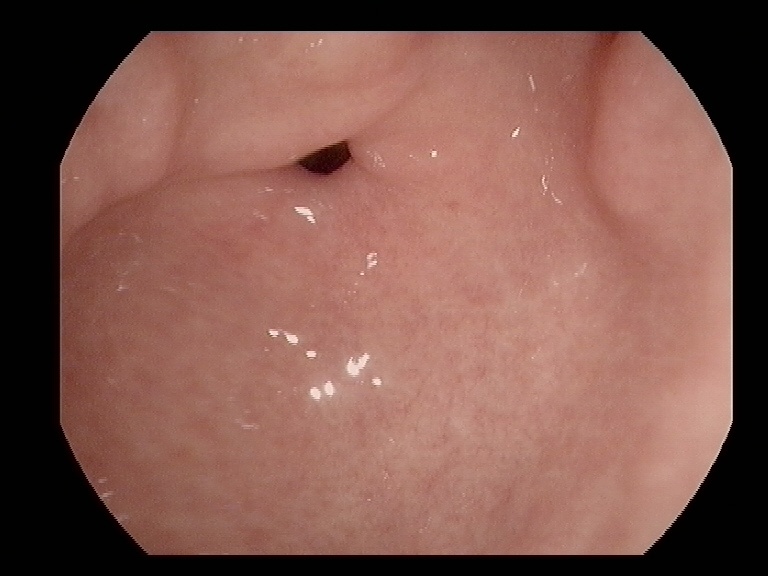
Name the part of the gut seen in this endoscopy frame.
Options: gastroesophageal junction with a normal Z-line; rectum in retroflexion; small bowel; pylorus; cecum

pylorus